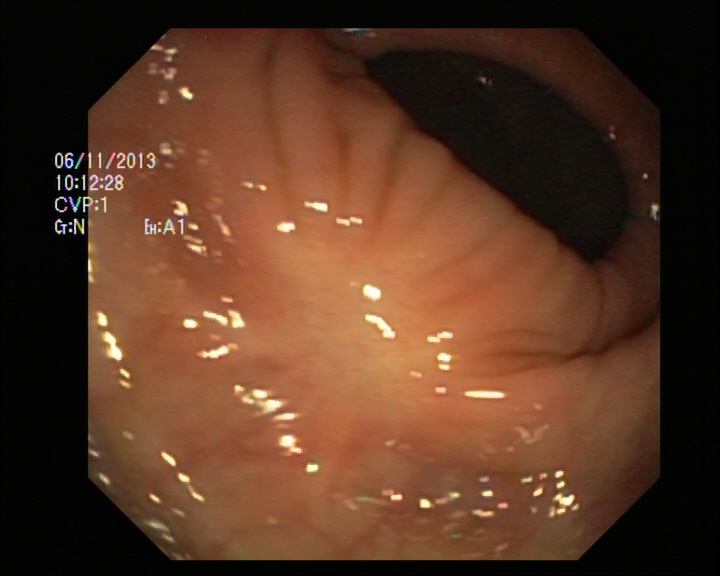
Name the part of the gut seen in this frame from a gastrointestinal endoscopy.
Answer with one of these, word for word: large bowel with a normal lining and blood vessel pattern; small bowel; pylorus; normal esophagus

large bowel with a normal lining and blood vessel pattern